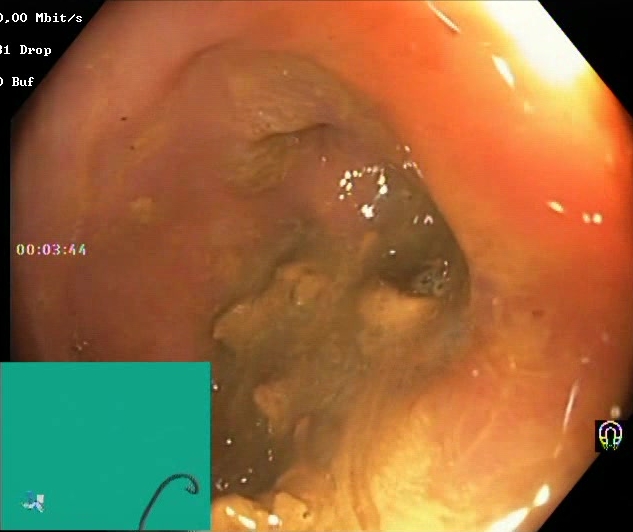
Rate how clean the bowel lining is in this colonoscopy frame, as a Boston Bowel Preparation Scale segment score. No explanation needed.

Boston Bowel Preparation Scale score 0–1 (inadequate preparation)